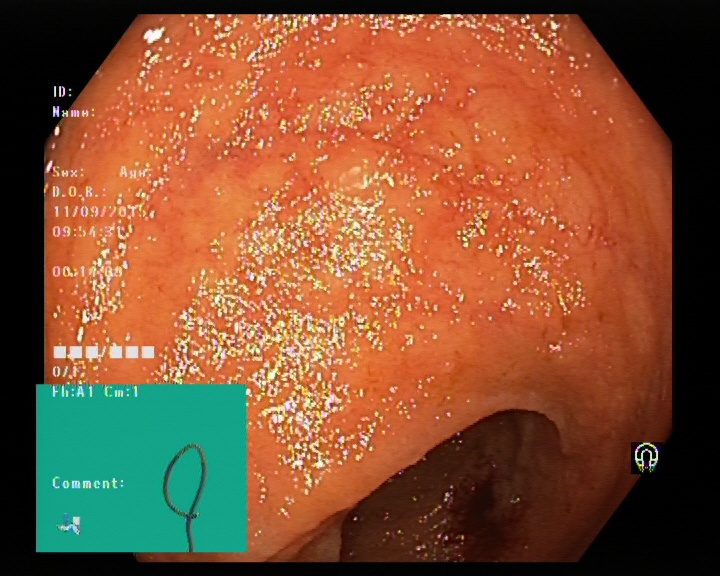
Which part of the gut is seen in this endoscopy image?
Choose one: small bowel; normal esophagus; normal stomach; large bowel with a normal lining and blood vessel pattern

large bowel with a normal lining and blood vessel pattern